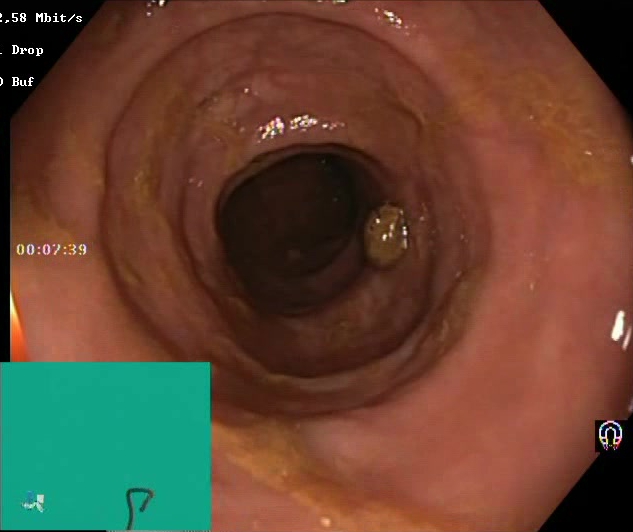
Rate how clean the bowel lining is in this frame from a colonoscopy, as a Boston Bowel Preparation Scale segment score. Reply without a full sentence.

Boston Bowel Preparation Scale score 2–3 (adequate preparation)